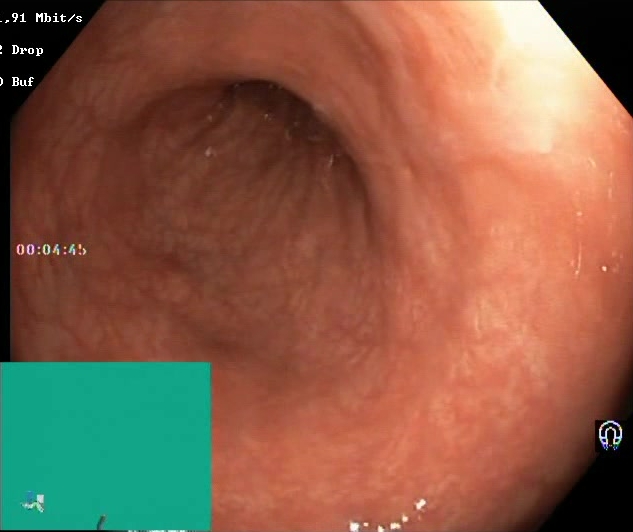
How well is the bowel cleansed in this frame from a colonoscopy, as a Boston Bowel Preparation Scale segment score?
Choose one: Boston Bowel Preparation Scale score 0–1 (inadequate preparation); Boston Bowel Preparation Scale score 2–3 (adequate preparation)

Boston Bowel Preparation Scale score 2–3 (adequate preparation)